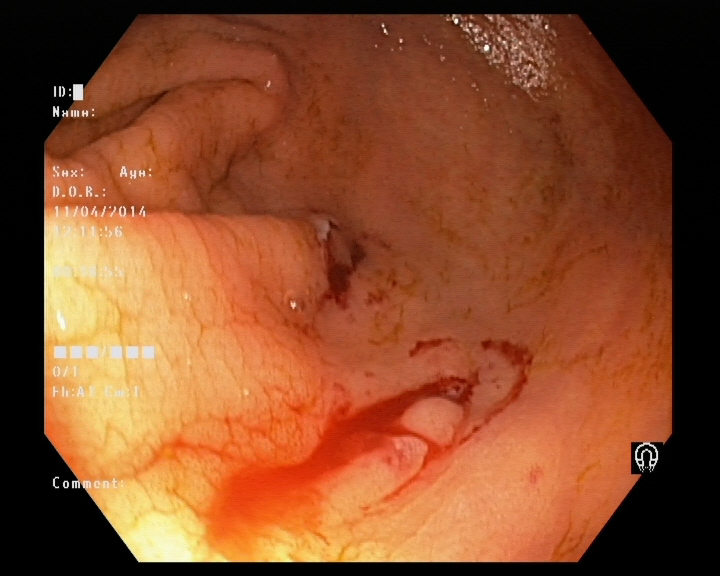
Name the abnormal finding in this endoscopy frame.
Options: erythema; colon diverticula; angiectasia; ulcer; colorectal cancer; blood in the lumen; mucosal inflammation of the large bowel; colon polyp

blood in the lumen